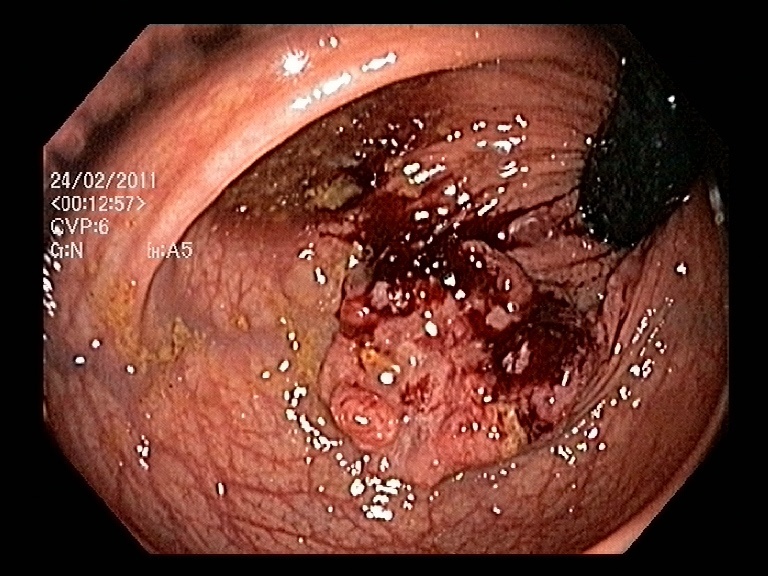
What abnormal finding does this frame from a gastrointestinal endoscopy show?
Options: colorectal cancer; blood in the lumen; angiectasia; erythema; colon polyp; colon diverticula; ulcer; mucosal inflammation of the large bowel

colorectal cancer